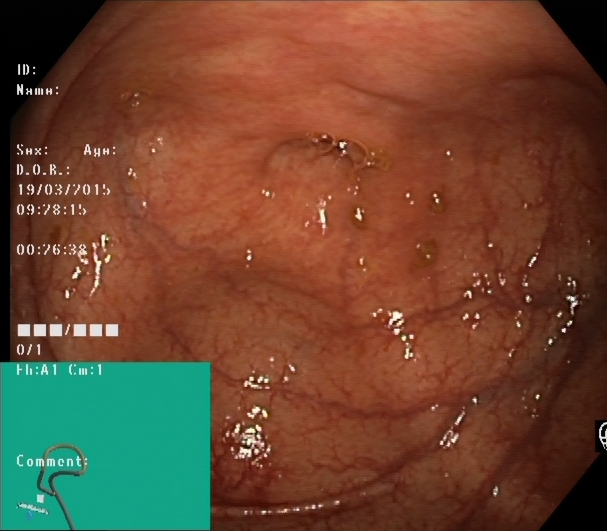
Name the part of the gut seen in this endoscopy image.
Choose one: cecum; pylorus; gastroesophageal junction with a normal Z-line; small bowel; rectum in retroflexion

cecum